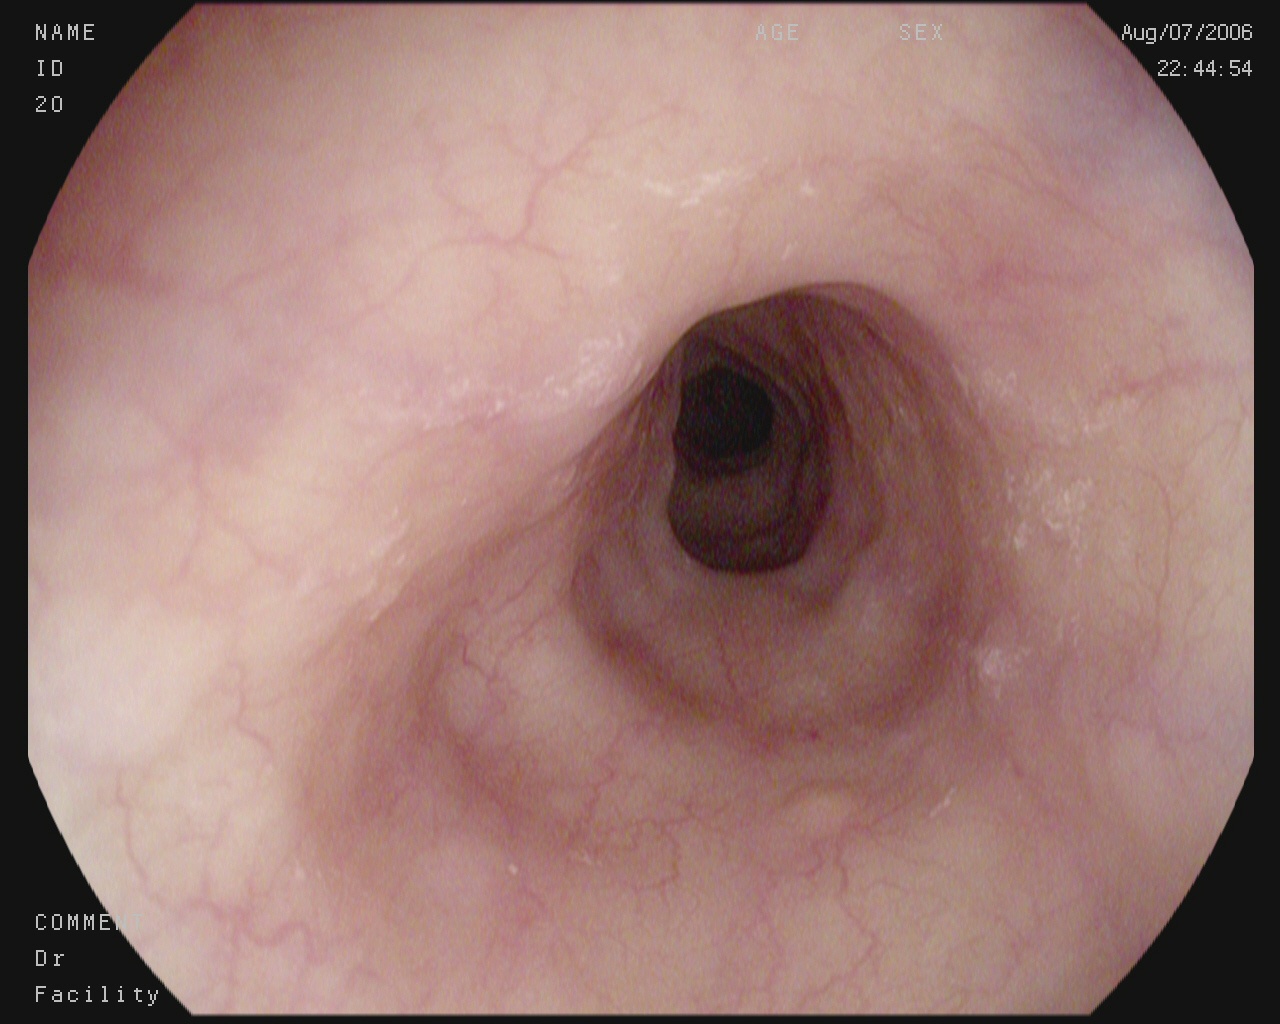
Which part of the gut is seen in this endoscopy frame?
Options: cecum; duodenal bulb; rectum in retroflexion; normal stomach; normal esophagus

normal esophagus